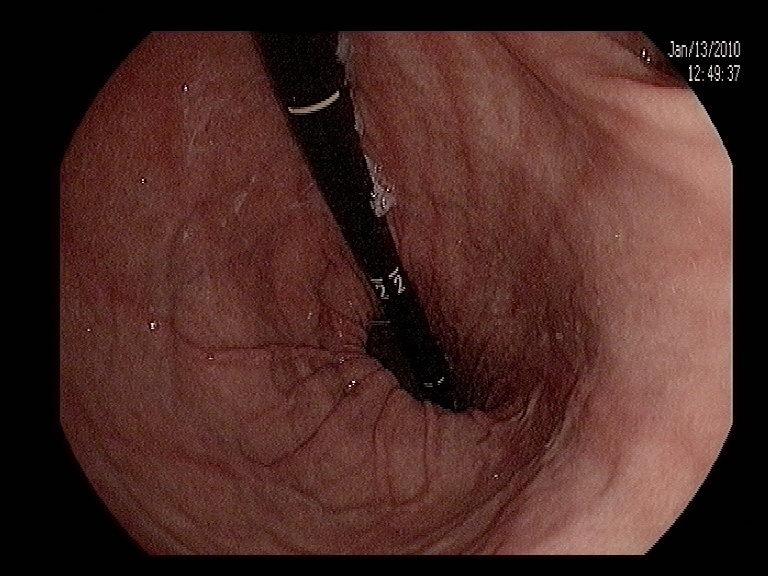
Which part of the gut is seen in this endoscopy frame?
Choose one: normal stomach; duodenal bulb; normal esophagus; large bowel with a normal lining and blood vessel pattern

normal stomach